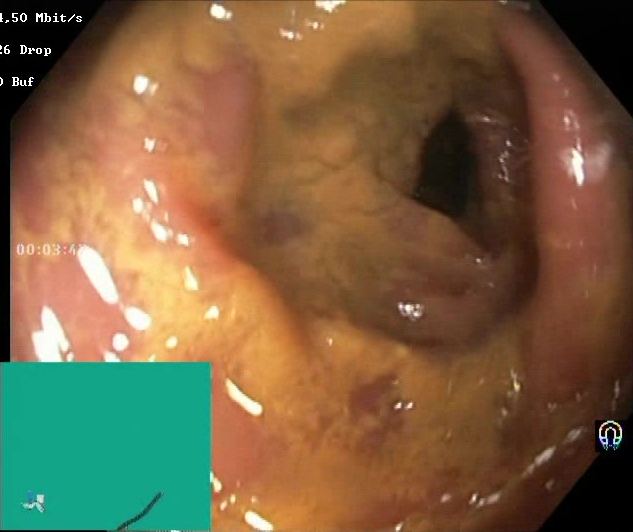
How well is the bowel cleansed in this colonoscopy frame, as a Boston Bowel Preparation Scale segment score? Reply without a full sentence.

Boston Bowel Preparation Scale score 0–1 (inadequate preparation)